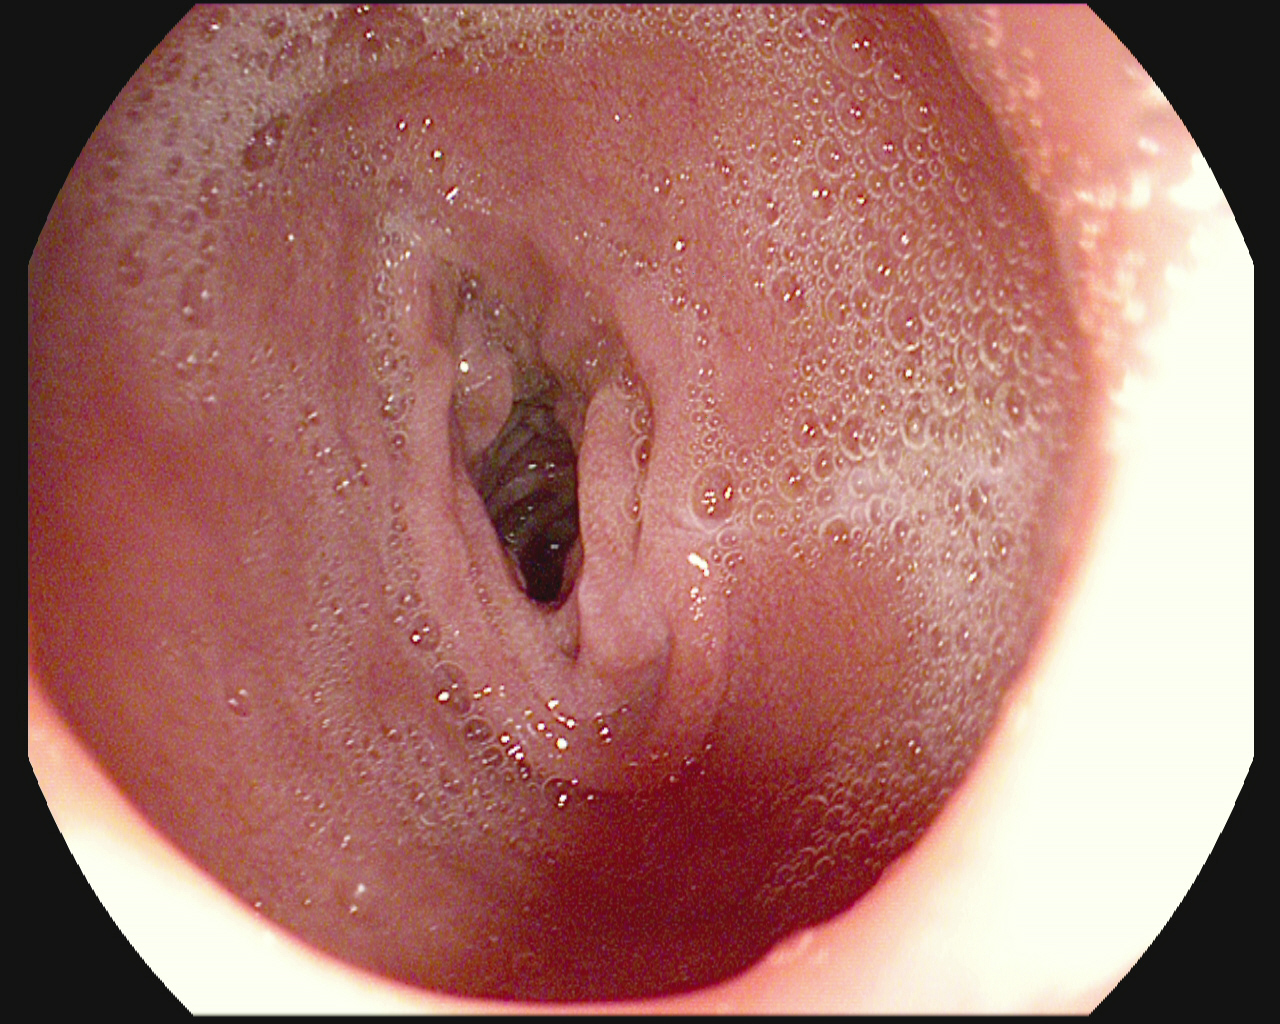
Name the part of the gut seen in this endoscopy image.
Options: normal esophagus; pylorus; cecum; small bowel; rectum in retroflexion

small bowel